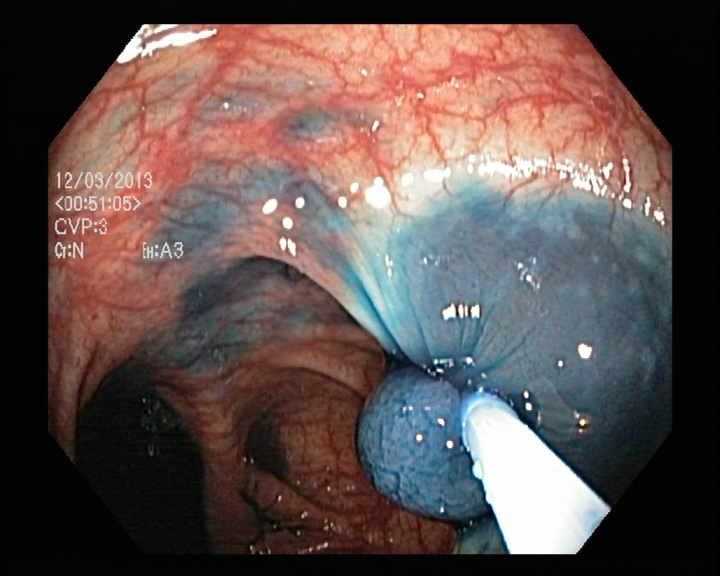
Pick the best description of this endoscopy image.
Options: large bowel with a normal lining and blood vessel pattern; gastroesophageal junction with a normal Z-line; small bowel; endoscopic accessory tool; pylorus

endoscopic accessory tool